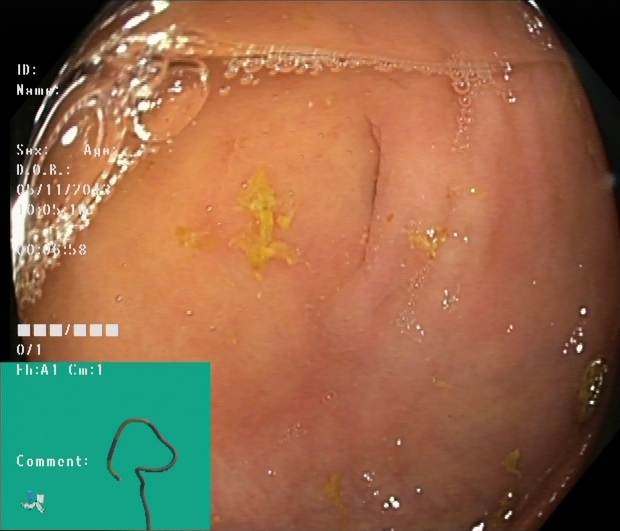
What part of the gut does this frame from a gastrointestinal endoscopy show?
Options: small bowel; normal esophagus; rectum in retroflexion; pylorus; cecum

cecum